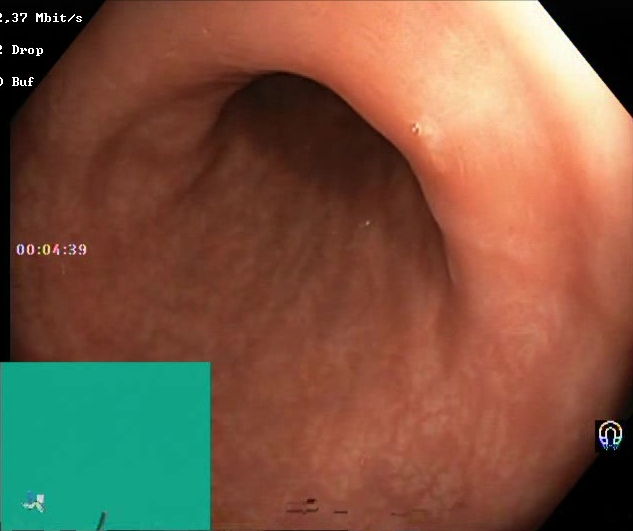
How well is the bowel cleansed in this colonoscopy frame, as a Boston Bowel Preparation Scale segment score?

Boston Bowel Preparation Scale score 2–3 (adequate preparation)